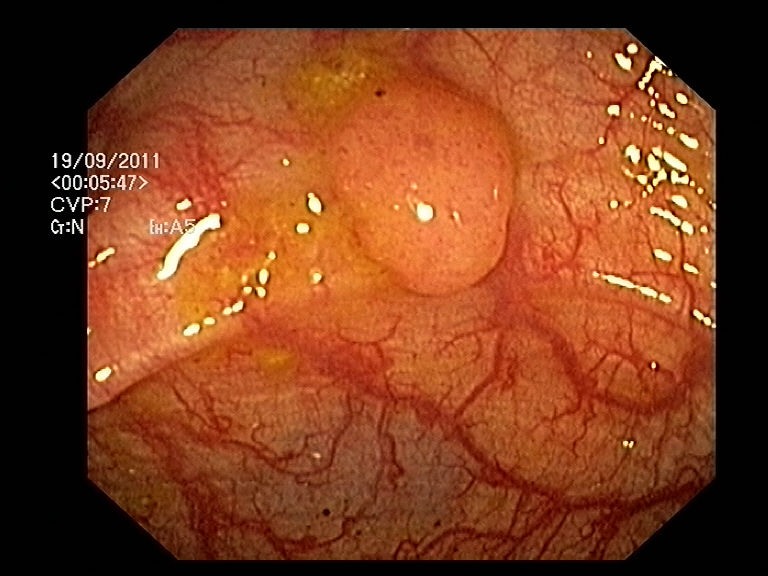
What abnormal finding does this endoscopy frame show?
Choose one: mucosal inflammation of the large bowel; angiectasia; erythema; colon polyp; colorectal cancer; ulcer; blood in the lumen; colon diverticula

colon polyp